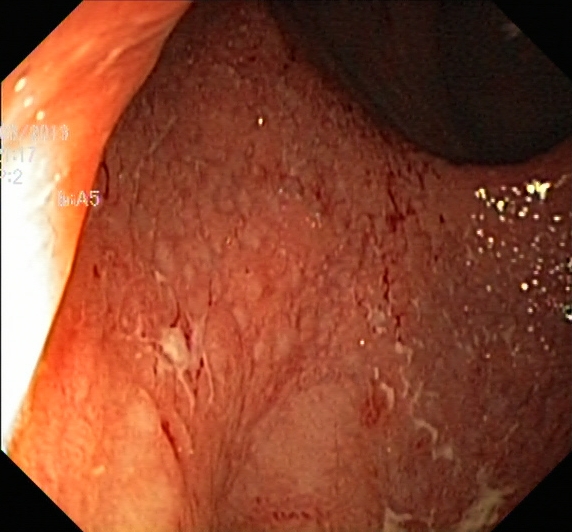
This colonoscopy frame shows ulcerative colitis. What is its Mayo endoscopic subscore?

ulcerative colitis, Mayo endoscopic subscore 2